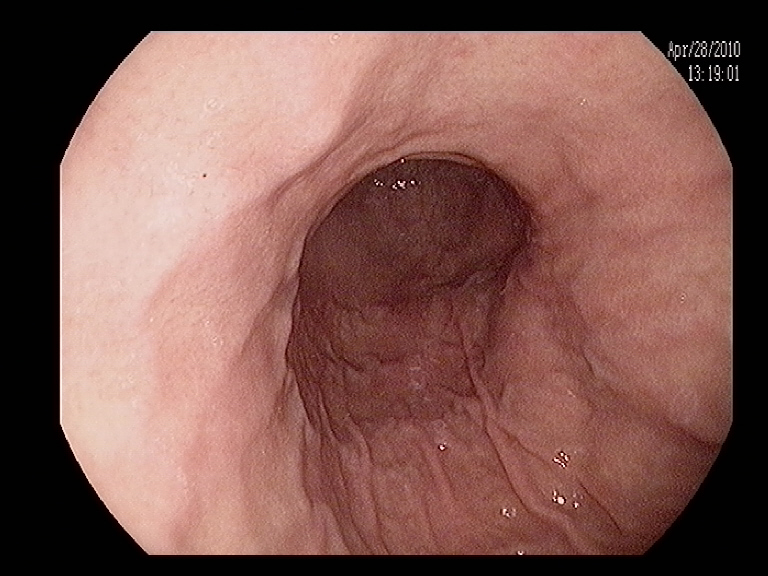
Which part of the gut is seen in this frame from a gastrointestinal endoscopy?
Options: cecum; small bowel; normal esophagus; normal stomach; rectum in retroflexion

normal stomach